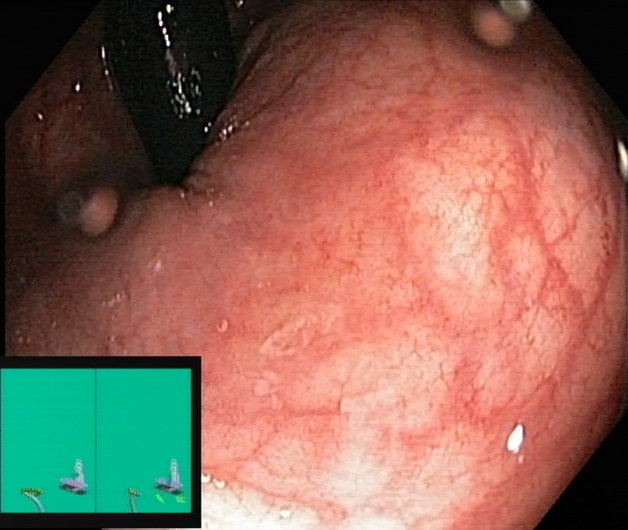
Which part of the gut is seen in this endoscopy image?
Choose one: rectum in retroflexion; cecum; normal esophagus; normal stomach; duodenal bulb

rectum in retroflexion